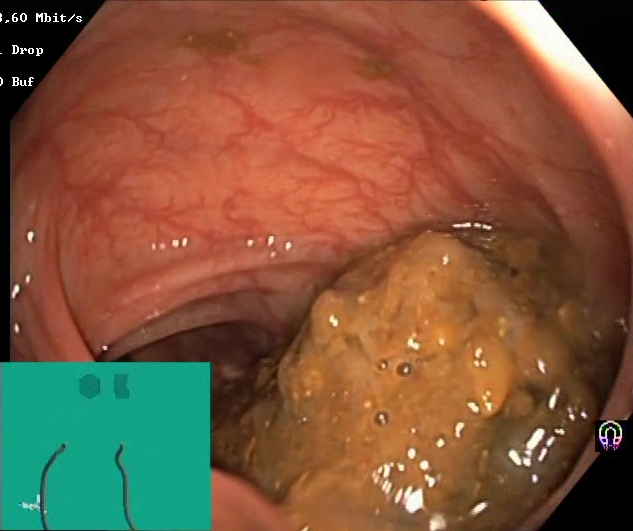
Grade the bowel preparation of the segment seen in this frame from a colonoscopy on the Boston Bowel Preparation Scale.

Boston Bowel Preparation Scale score 0–1 (inadequate preparation)